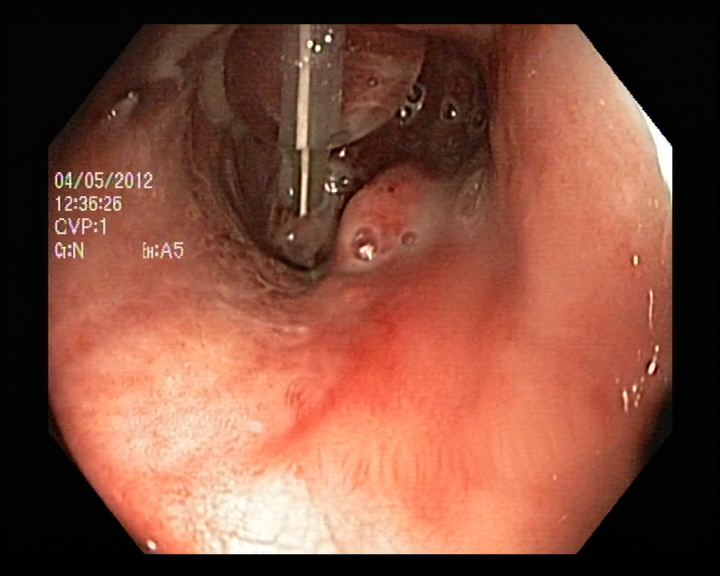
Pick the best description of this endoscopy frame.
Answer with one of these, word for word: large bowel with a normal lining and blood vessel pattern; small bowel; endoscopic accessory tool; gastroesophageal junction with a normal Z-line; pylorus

endoscopic accessory tool